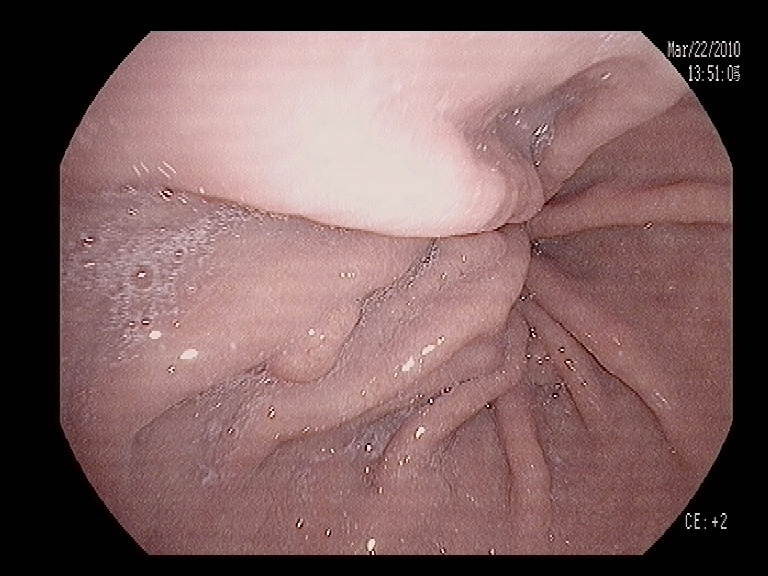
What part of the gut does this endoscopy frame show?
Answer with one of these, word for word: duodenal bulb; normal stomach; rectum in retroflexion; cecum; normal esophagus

normal stomach